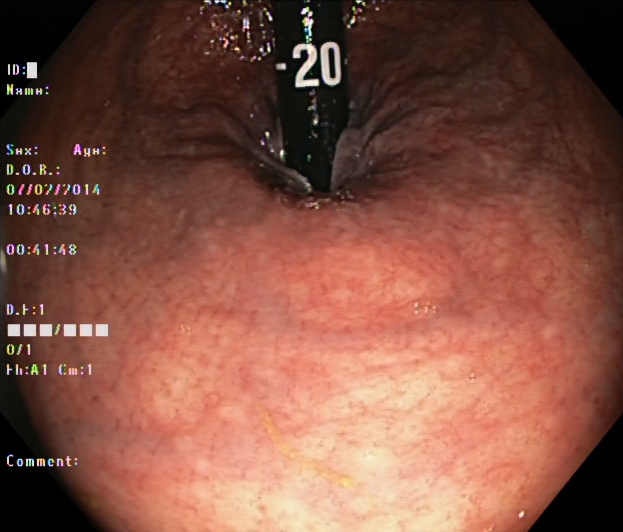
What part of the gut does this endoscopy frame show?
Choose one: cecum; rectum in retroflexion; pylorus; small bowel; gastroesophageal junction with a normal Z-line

rectum in retroflexion